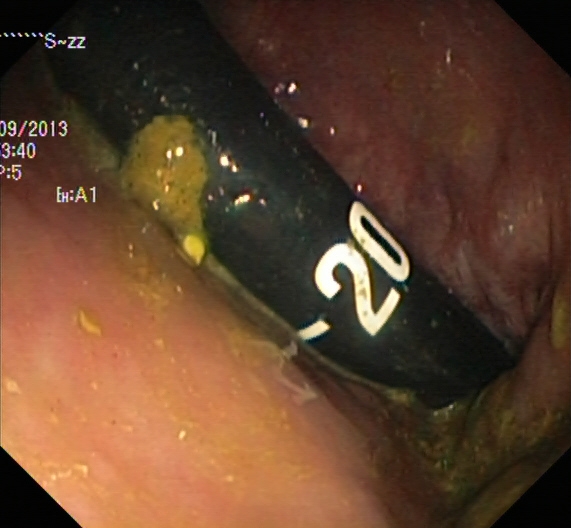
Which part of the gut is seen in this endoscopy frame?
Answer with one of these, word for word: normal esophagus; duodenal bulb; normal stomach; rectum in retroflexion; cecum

rectum in retroflexion